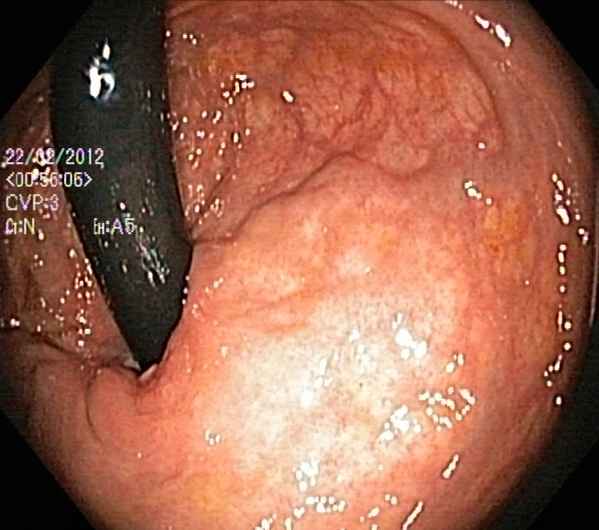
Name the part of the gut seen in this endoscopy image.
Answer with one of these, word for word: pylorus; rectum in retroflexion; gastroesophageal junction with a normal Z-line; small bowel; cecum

rectum in retroflexion